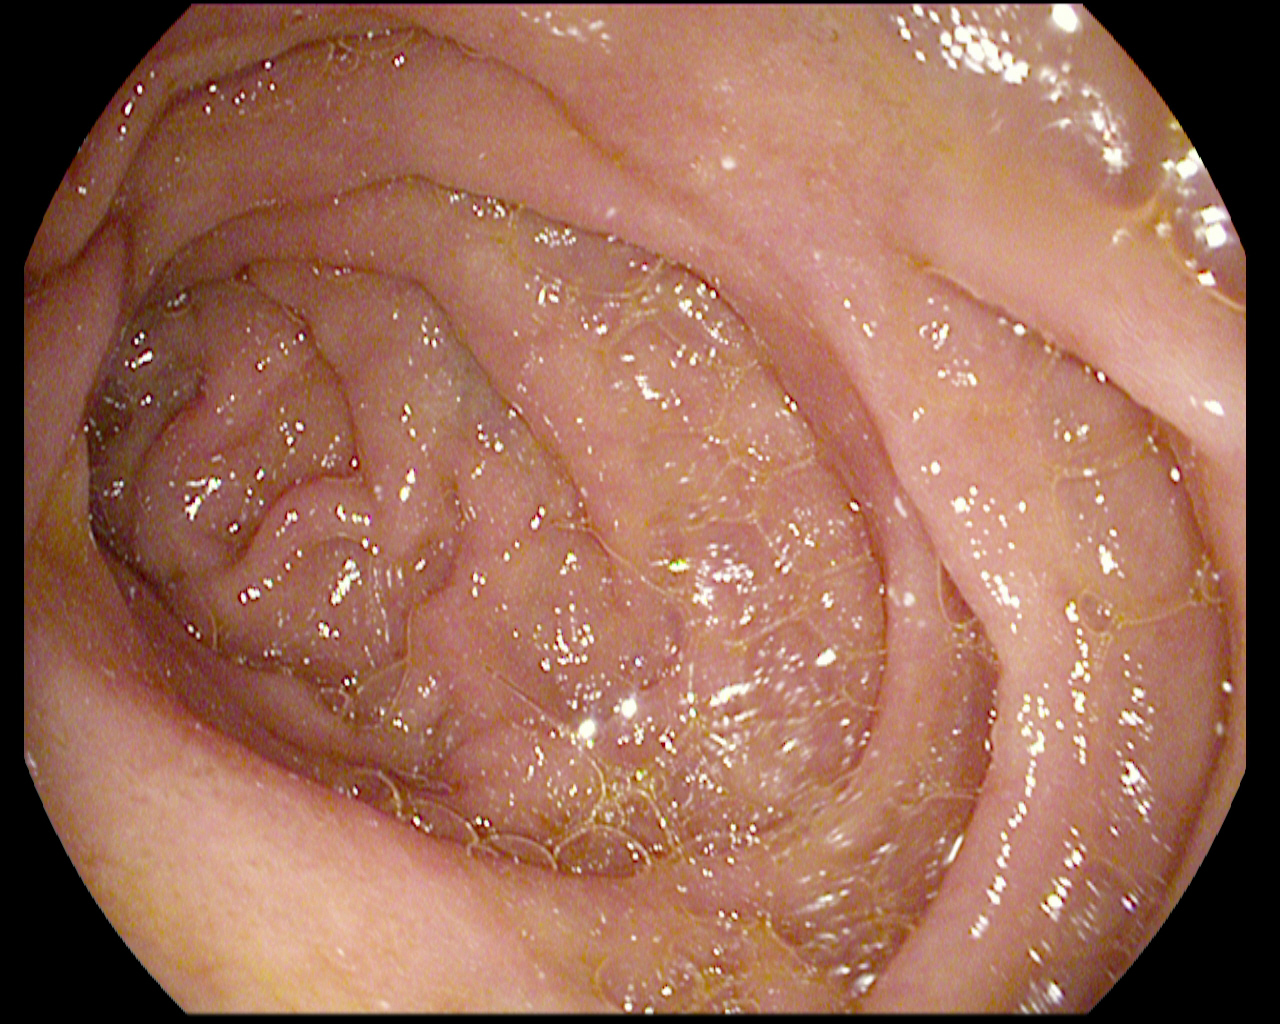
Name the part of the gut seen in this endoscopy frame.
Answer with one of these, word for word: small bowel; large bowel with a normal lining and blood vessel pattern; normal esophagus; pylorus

small bowel